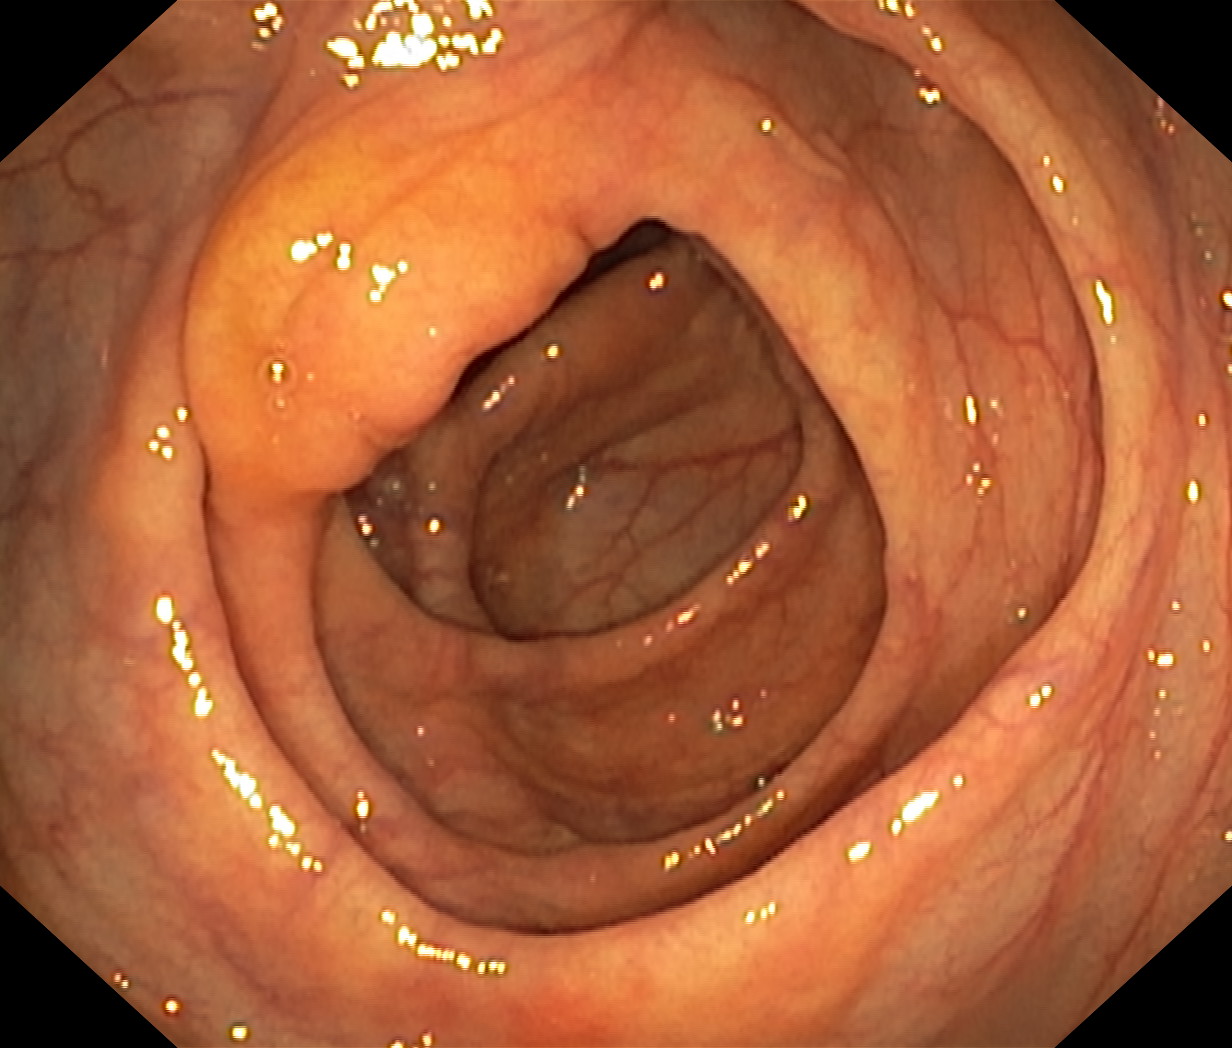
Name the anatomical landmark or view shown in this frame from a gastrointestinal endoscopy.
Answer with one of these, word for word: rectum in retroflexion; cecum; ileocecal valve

ileocecal valve